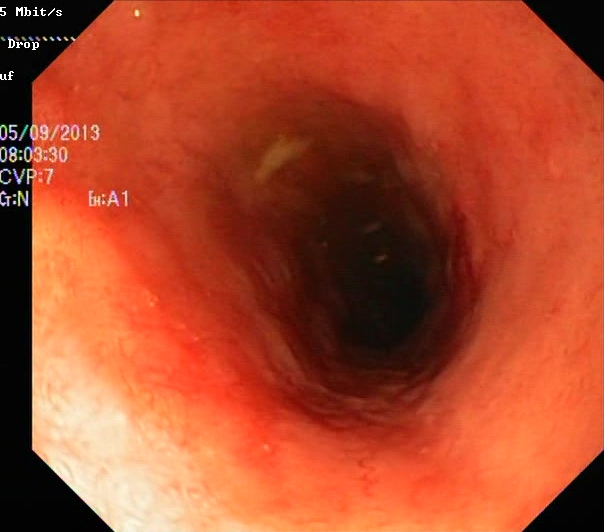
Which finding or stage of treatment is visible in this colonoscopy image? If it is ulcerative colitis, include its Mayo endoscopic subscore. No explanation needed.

ulcerative colitis, Mayo endoscopic subscore 2